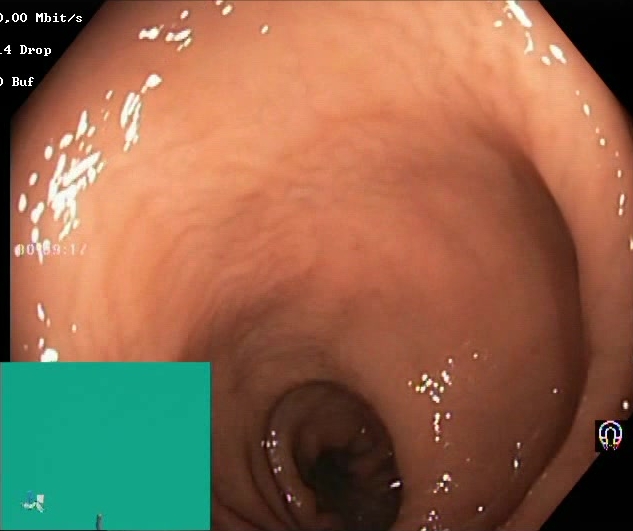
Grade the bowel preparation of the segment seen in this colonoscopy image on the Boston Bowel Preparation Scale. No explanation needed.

Boston Bowel Preparation Scale score 2–3 (adequate preparation)